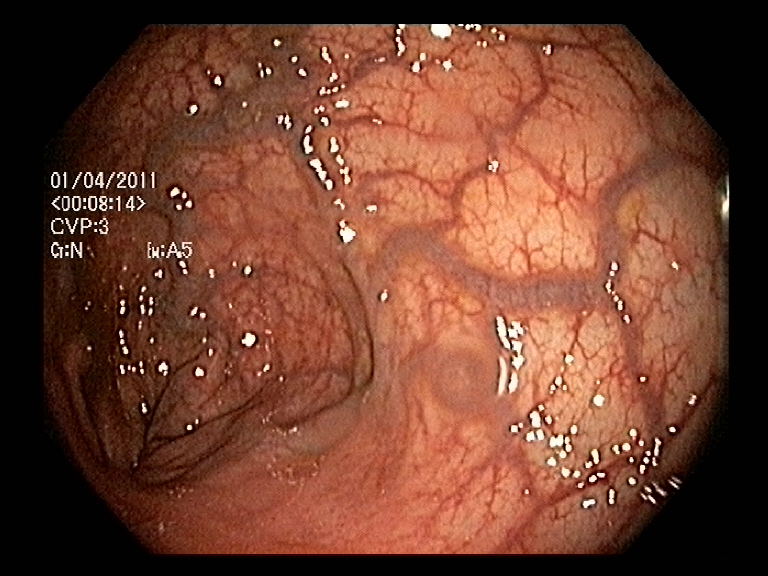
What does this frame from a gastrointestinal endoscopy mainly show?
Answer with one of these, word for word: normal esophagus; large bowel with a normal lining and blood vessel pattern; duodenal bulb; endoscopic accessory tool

large bowel with a normal lining and blood vessel pattern